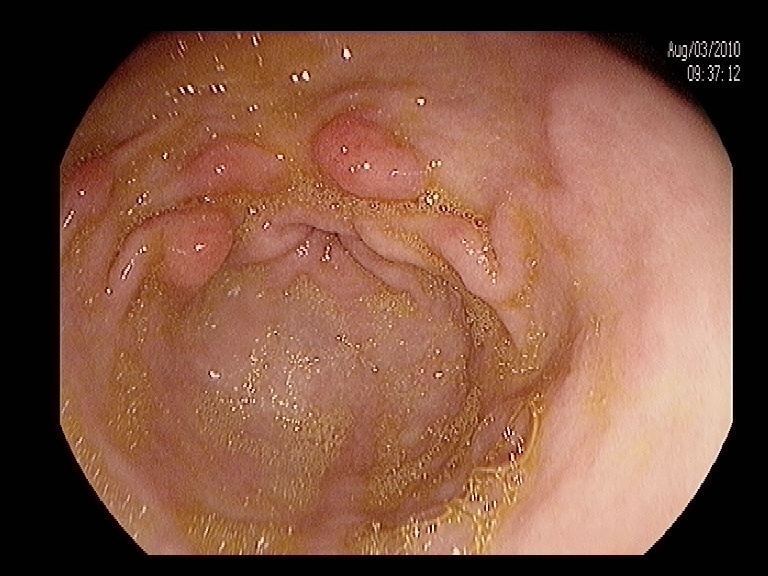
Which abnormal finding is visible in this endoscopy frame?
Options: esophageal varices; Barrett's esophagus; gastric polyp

gastric polyp